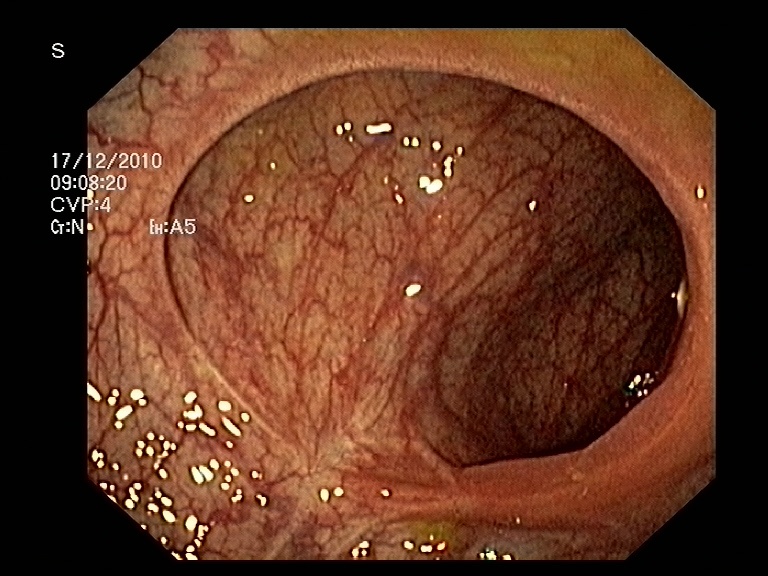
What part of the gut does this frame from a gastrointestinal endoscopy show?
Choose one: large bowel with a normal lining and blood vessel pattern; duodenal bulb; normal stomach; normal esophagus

large bowel with a normal lining and blood vessel pattern